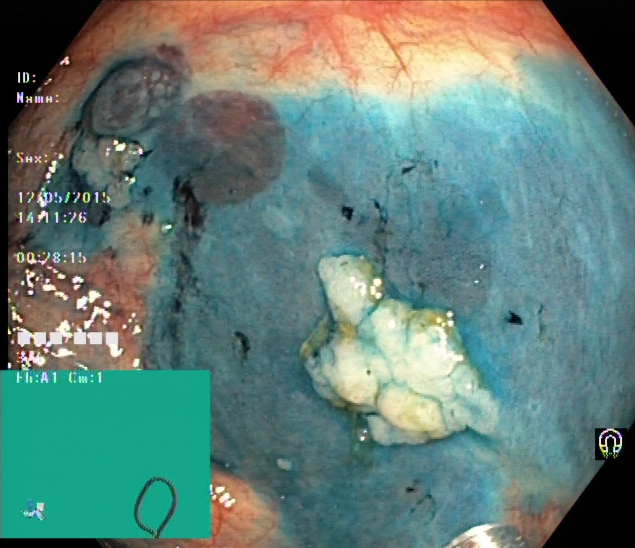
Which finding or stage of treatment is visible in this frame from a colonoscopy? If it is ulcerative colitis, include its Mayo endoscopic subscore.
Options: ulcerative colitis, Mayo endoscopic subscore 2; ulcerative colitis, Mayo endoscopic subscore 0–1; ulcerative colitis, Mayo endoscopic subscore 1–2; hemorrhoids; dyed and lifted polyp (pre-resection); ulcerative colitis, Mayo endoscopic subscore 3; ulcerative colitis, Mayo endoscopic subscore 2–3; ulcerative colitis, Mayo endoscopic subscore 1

dyed and lifted polyp (pre-resection)